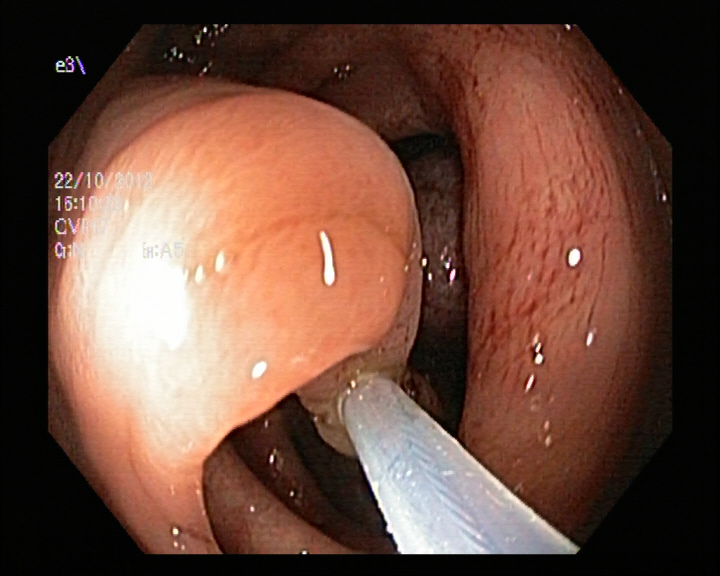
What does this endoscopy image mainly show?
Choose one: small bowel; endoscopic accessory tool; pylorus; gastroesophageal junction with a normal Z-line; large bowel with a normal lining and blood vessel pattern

endoscopic accessory tool